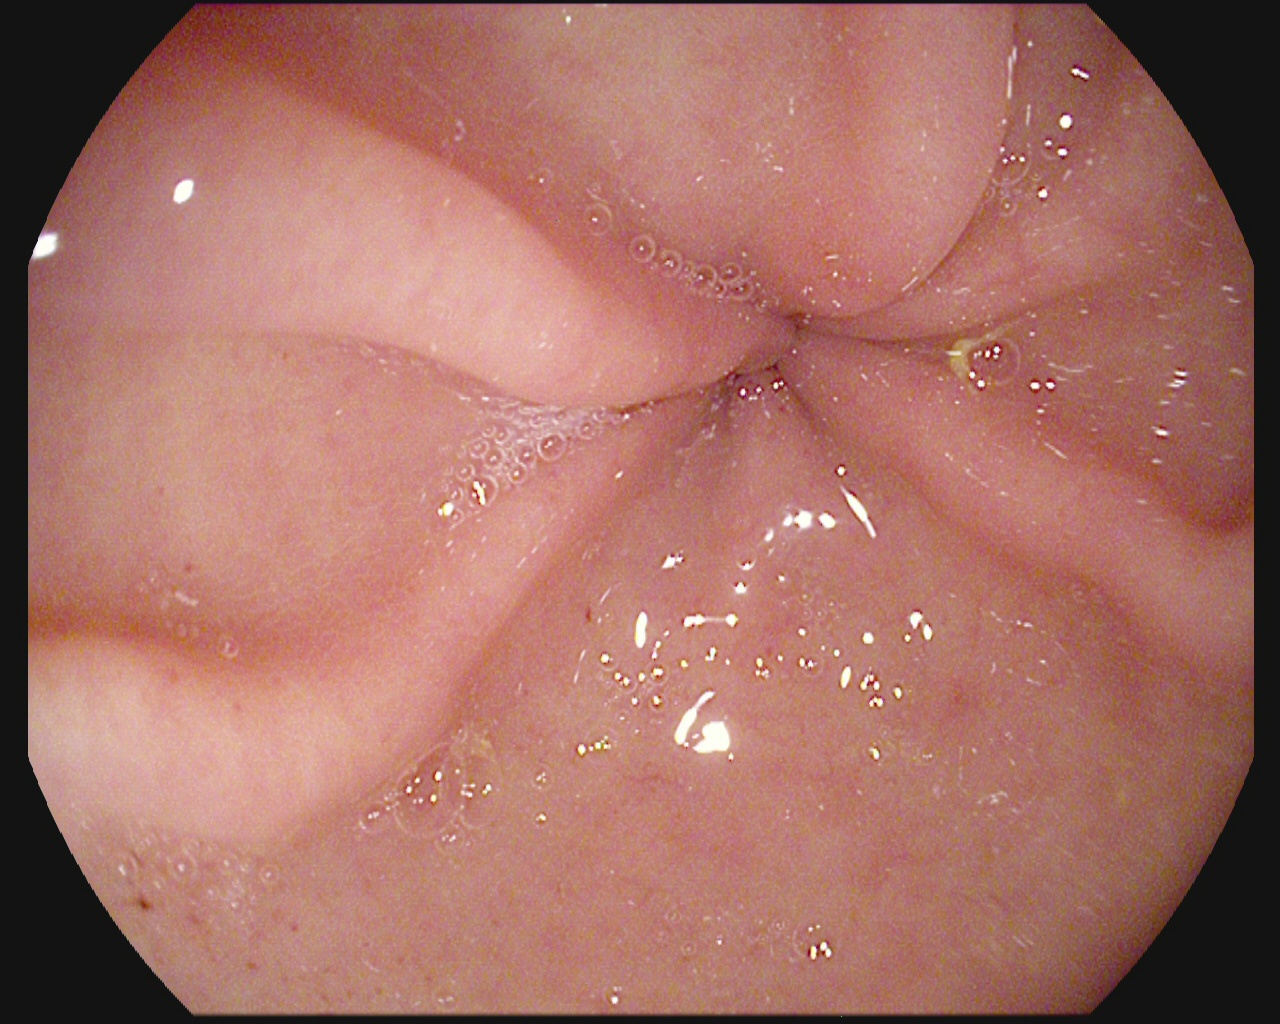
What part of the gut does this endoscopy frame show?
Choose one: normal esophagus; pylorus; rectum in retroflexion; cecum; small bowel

pylorus